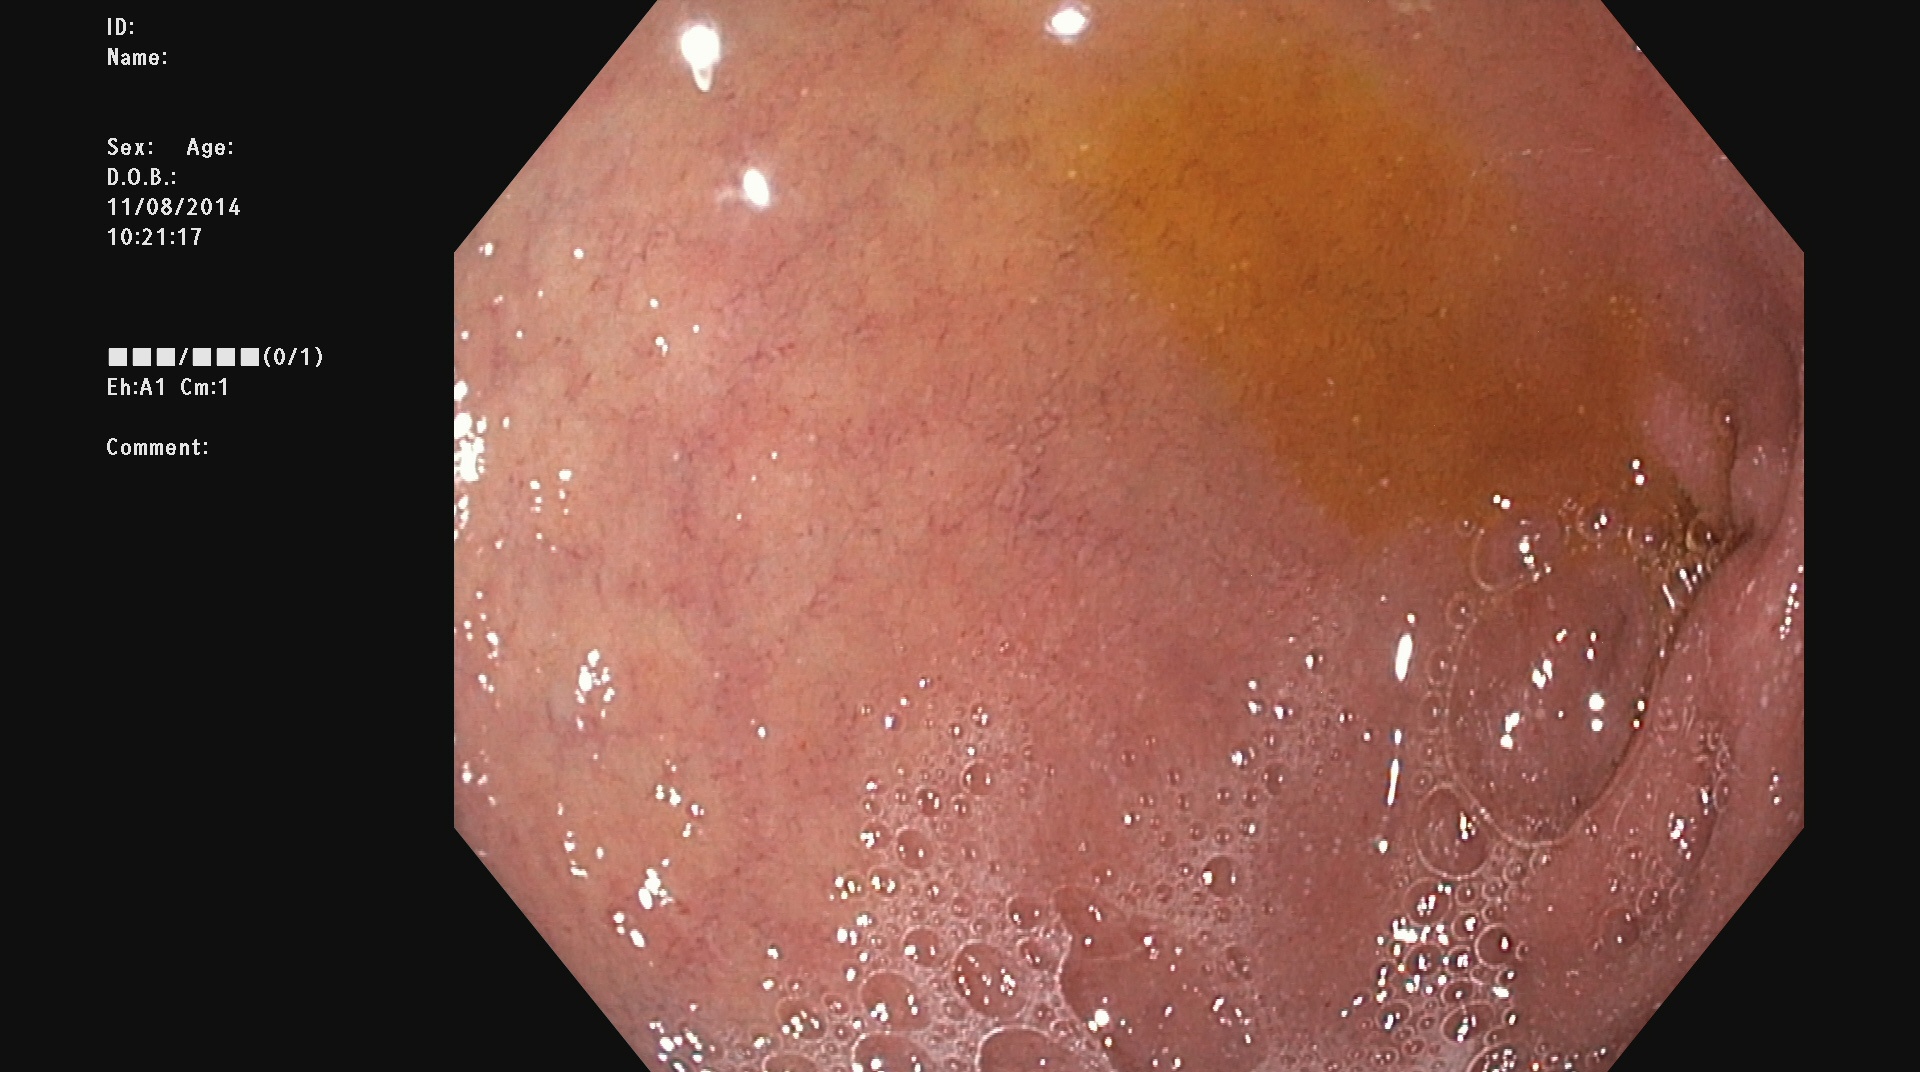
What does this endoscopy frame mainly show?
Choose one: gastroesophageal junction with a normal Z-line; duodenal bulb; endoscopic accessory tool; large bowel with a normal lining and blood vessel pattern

duodenal bulb